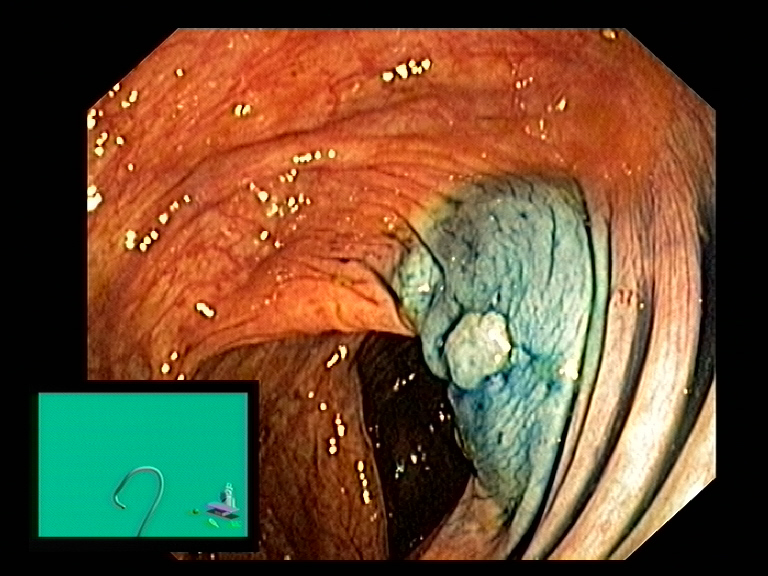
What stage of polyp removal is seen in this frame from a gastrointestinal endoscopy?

dyed and lifted polyp (pre-resection)